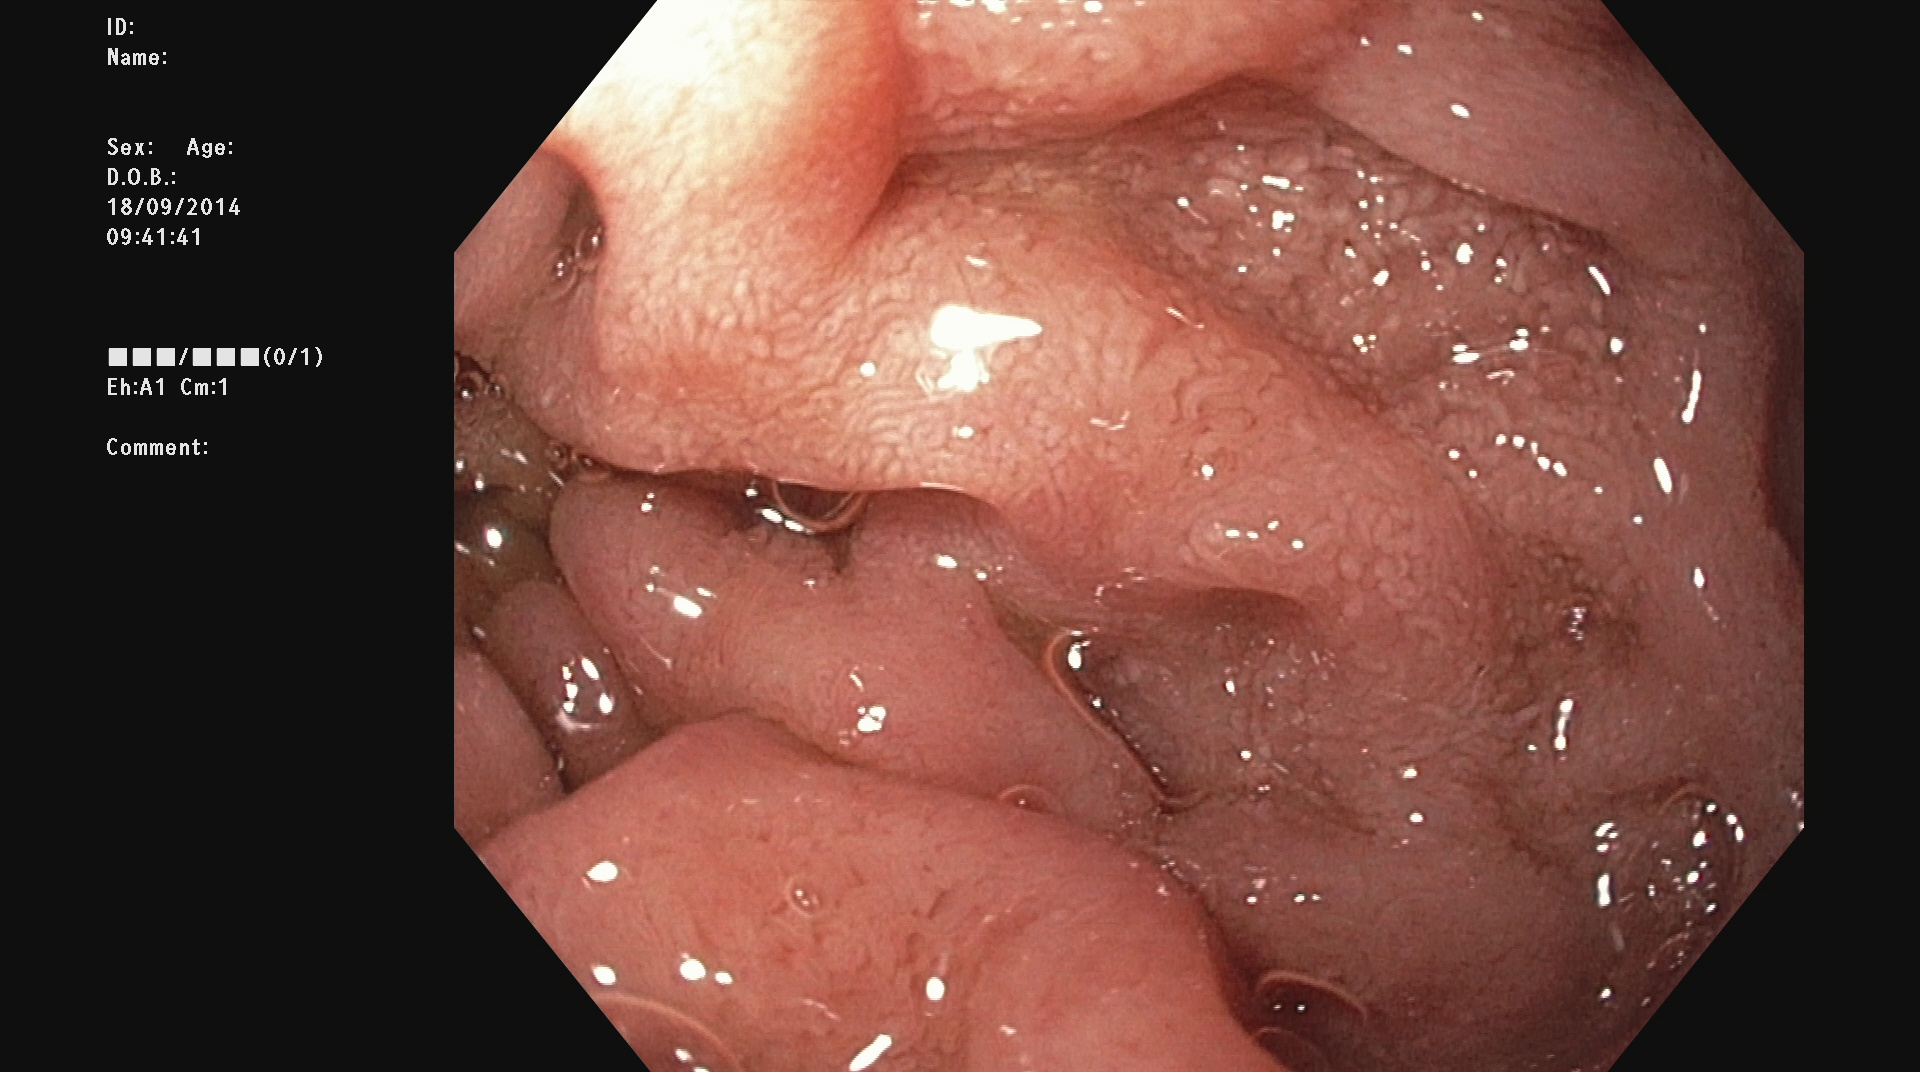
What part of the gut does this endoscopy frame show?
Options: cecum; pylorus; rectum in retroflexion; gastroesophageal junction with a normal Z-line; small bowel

small bowel